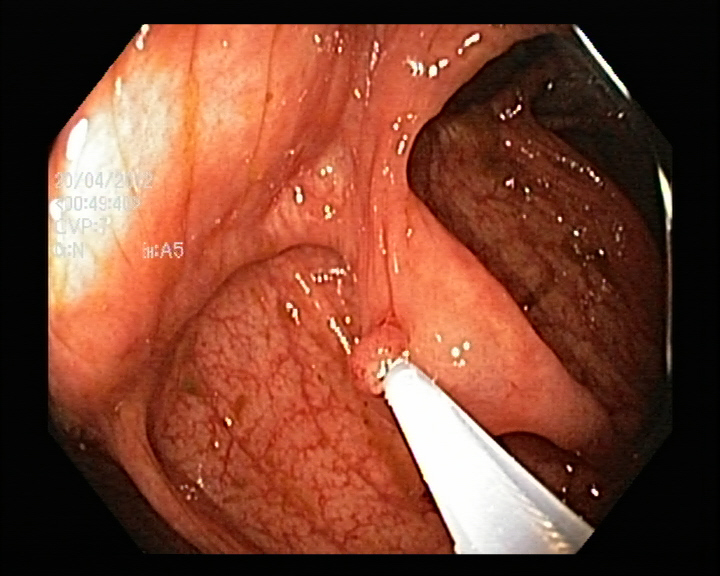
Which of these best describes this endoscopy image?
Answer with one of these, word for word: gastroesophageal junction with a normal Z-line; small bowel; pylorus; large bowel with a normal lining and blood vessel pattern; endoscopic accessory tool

endoscopic accessory tool